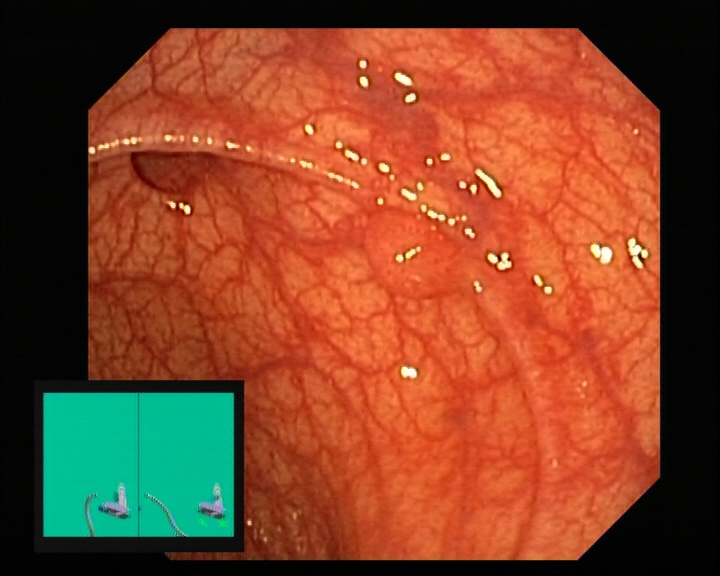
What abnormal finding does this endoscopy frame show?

colon polyp